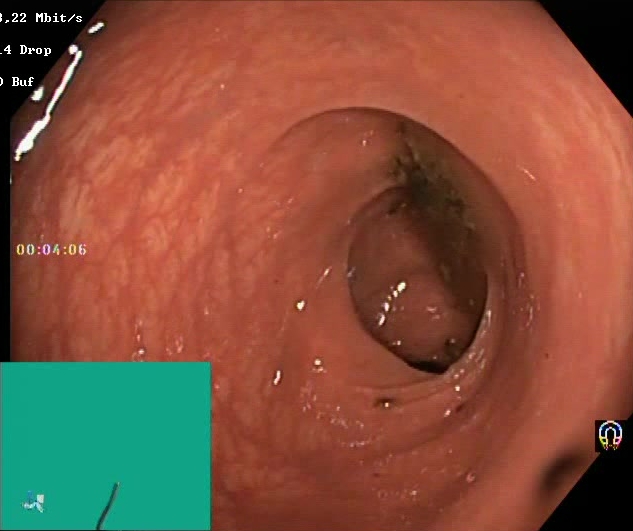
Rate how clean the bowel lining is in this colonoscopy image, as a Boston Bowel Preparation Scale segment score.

Boston Bowel Preparation Scale score 0–1 (inadequate preparation)